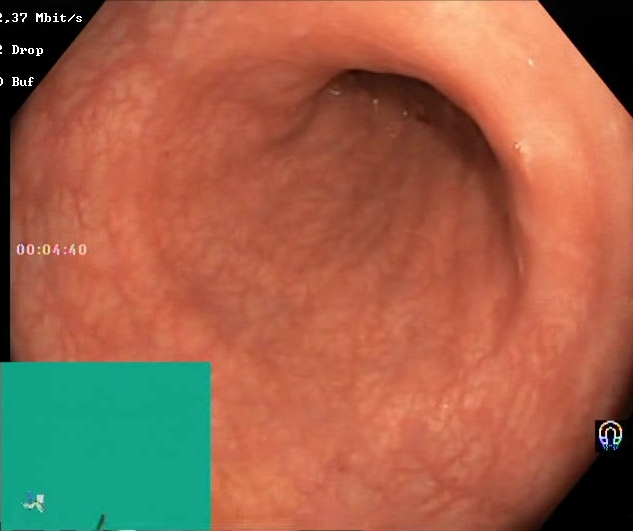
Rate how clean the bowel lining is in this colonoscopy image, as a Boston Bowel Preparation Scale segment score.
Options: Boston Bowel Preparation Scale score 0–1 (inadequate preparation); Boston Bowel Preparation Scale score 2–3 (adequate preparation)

Boston Bowel Preparation Scale score 2–3 (adequate preparation)